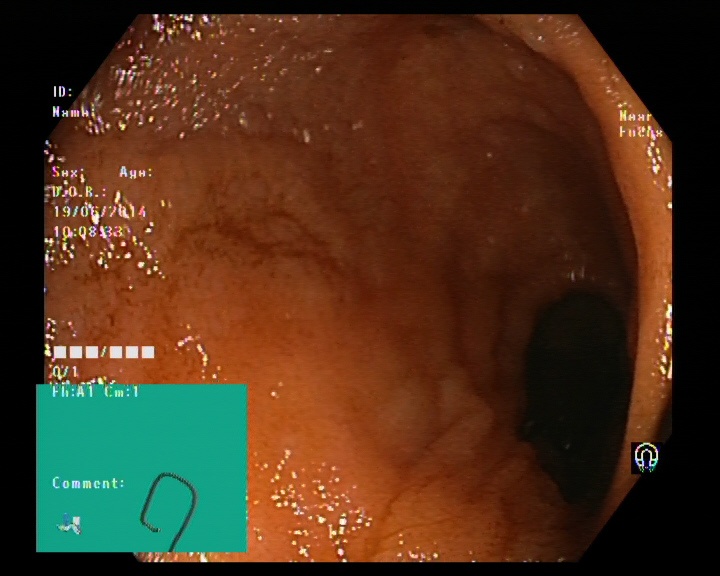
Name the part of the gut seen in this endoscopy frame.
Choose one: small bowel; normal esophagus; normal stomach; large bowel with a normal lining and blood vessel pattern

large bowel with a normal lining and blood vessel pattern